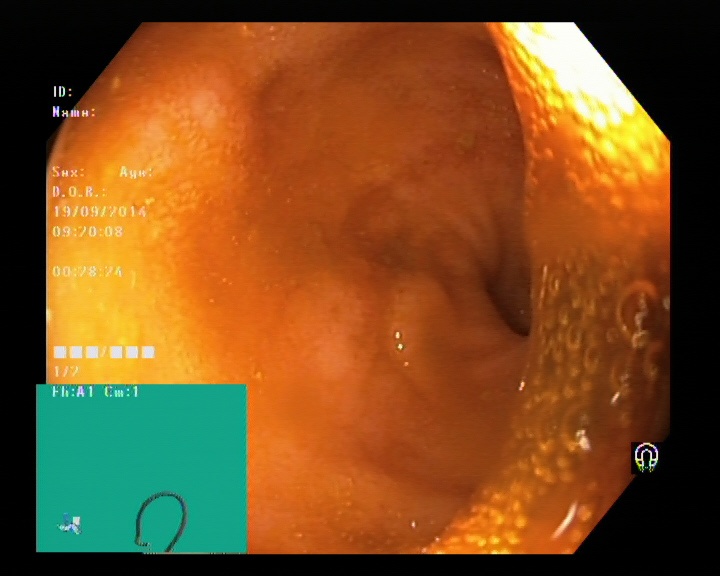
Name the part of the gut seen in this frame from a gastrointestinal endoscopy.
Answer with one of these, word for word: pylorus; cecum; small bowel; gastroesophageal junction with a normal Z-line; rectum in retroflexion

small bowel